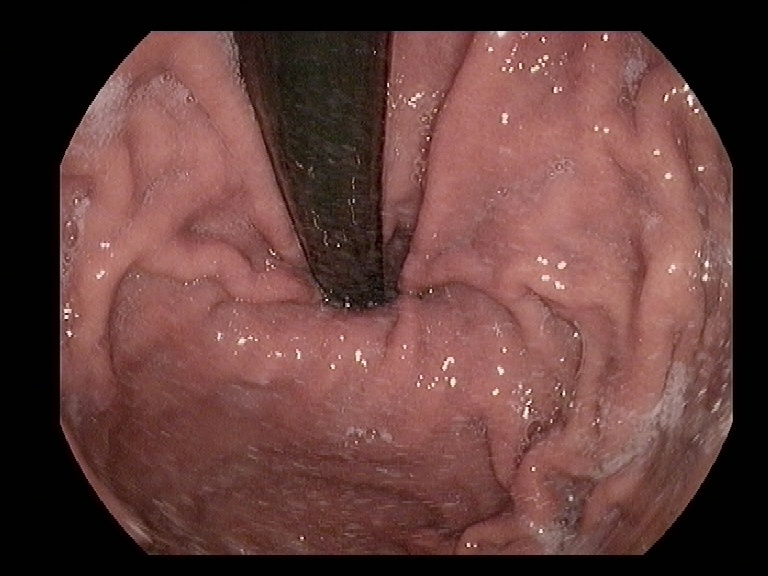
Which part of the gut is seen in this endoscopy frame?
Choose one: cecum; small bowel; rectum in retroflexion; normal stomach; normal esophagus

normal stomach